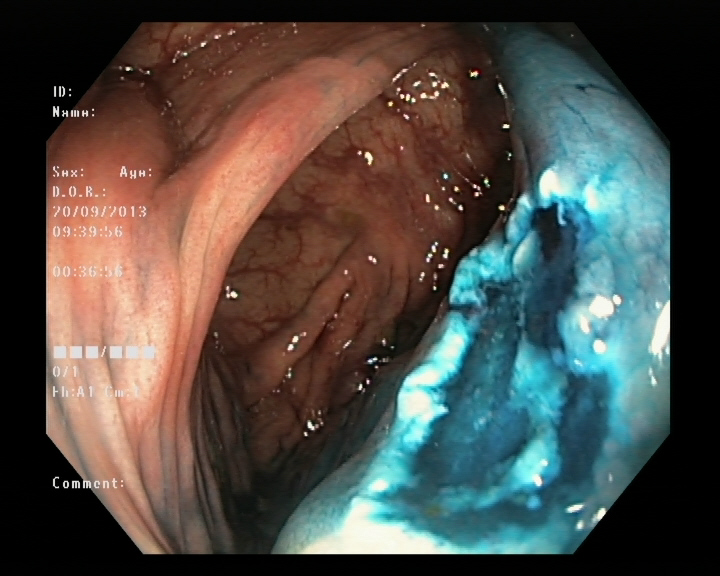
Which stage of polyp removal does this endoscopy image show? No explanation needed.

dyed resection margin (post-polypectomy)